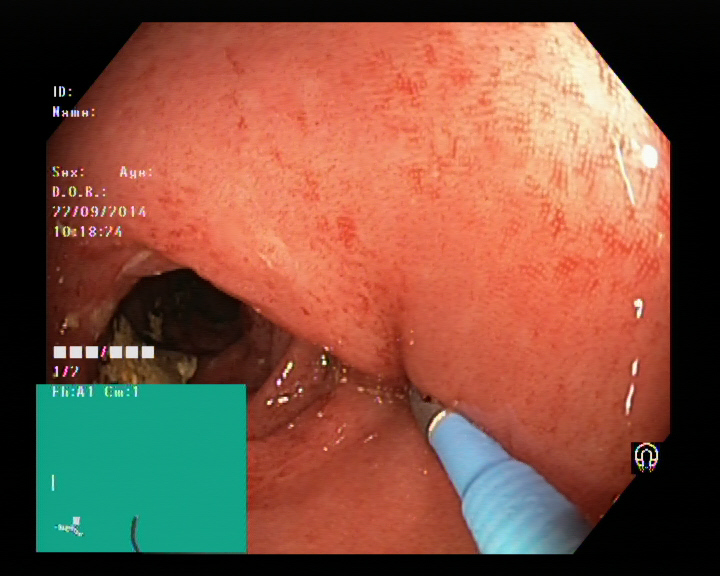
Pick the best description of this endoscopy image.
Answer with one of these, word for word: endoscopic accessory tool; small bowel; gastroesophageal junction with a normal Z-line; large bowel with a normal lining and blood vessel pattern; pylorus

endoscopic accessory tool